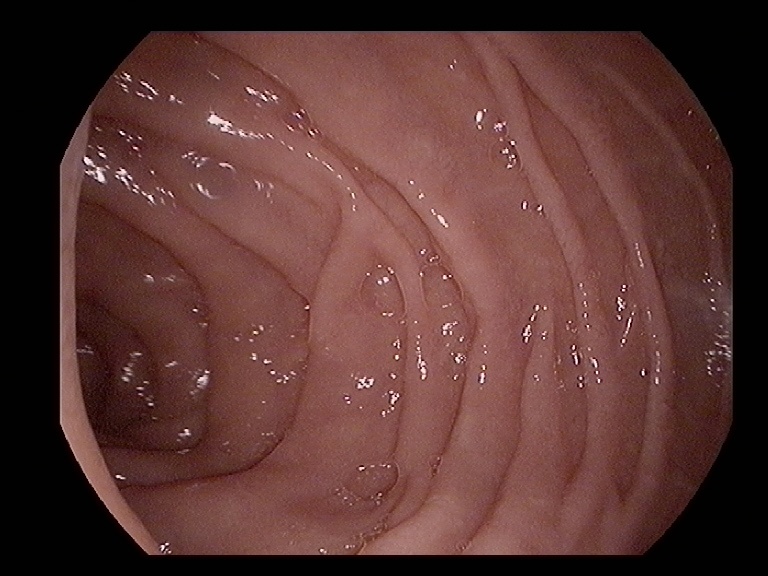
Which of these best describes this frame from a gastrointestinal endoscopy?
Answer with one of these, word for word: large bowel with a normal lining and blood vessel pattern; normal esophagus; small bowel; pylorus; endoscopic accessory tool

small bowel